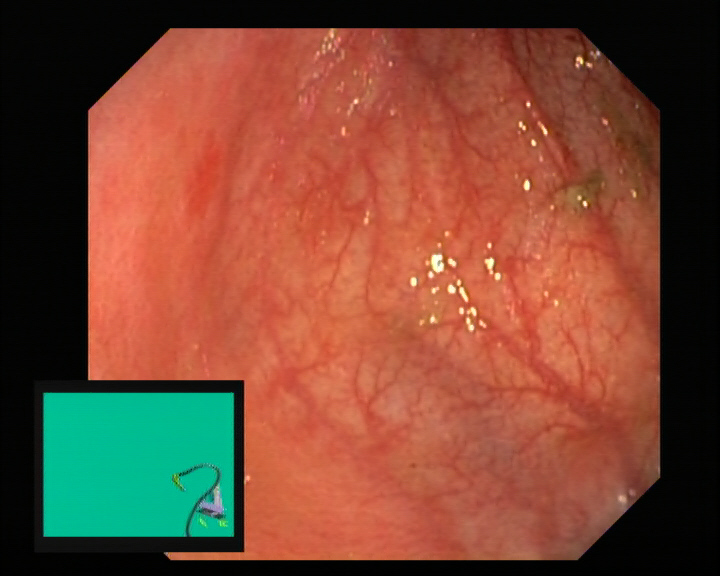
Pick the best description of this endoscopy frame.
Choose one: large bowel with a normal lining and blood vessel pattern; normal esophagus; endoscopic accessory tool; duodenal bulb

large bowel with a normal lining and blood vessel pattern